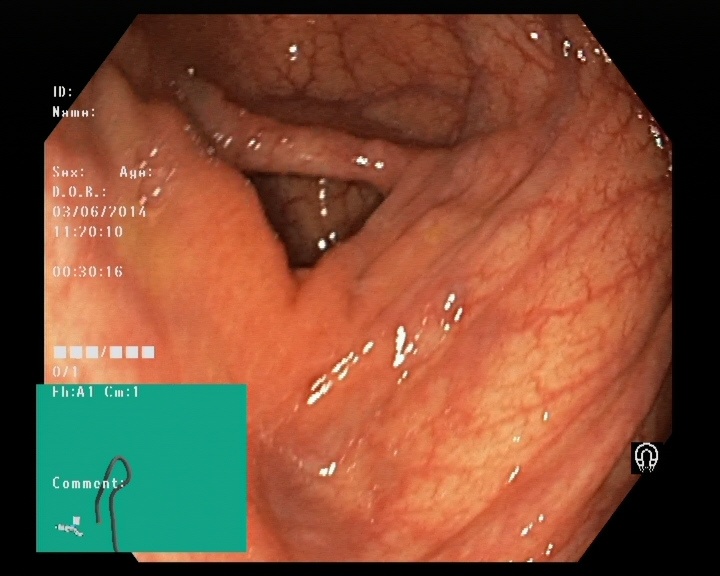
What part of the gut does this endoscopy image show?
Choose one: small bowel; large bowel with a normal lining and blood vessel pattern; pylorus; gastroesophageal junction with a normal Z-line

large bowel with a normal lining and blood vessel pattern